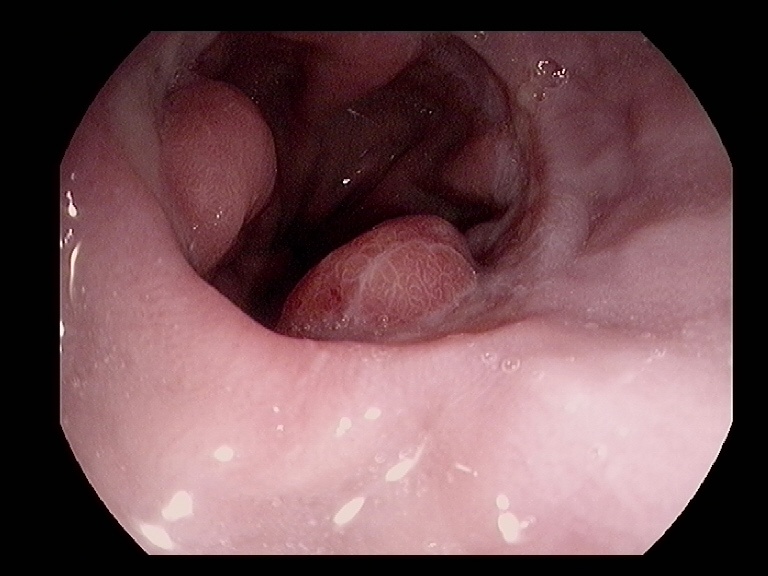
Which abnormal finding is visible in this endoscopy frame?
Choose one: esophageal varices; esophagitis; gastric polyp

gastric polyp